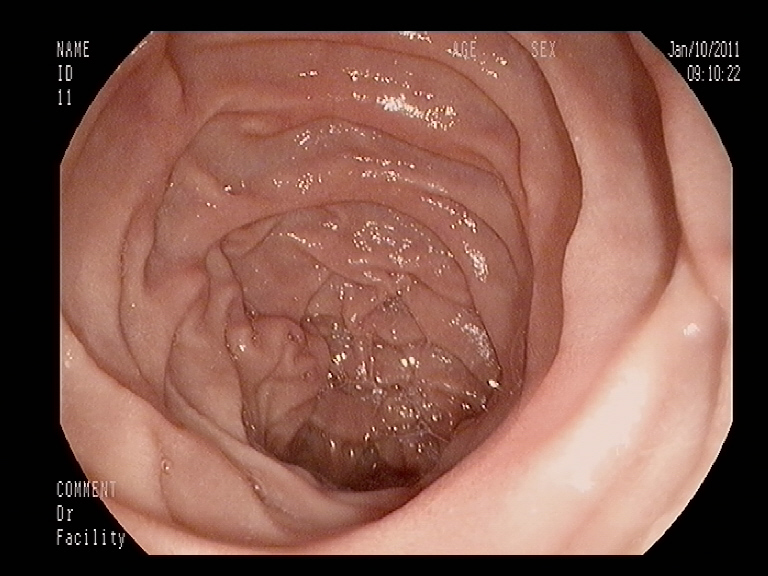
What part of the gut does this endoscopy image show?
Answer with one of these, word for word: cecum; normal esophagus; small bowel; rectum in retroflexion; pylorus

small bowel